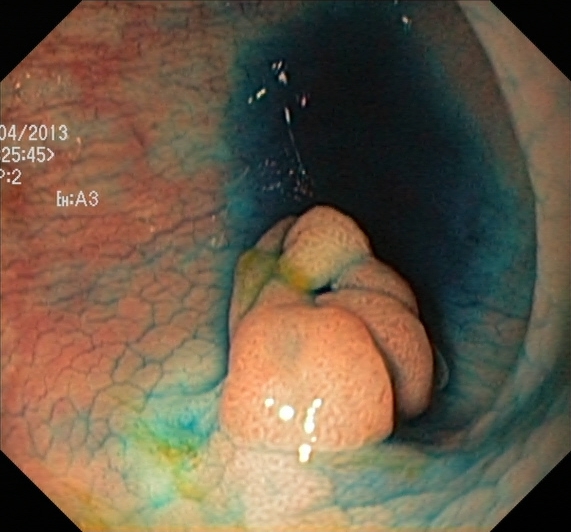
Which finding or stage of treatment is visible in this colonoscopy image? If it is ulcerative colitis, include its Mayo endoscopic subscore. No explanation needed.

dyed and lifted polyp (pre-resection)